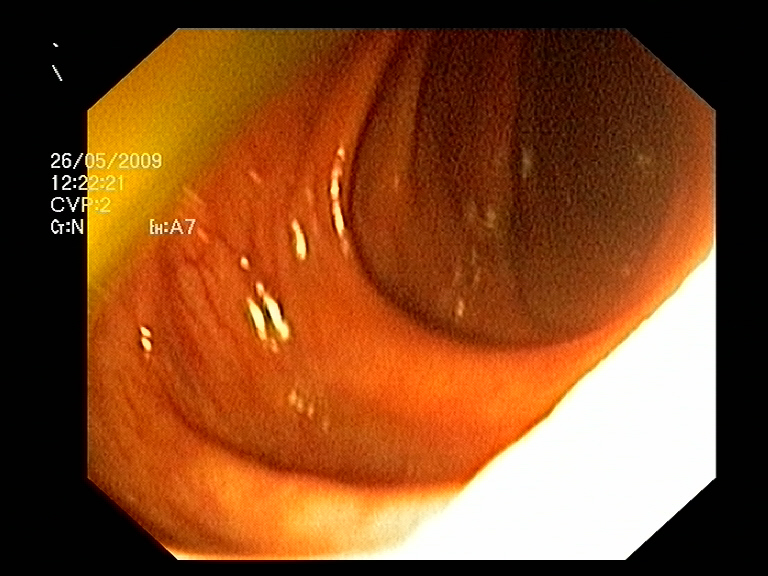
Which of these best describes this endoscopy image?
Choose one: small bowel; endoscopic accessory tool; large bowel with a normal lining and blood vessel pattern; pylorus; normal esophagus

large bowel with a normal lining and blood vessel pattern